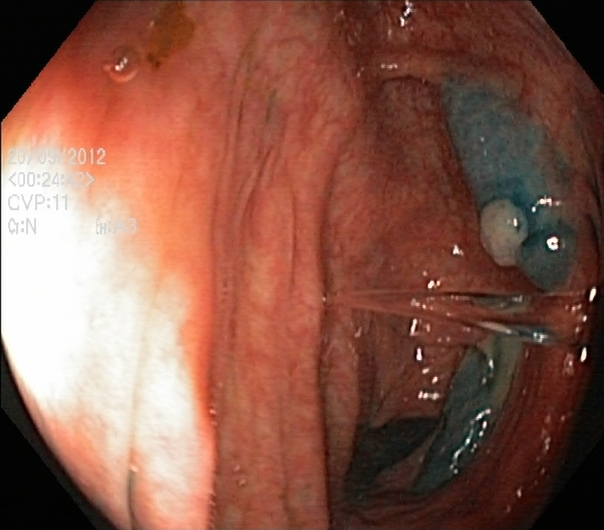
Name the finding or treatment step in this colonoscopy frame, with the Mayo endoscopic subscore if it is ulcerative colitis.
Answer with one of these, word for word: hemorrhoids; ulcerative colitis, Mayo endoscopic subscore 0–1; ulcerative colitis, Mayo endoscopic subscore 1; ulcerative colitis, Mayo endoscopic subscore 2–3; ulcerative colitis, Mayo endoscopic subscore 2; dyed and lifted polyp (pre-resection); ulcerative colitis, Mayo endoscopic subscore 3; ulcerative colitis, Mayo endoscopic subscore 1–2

dyed and lifted polyp (pre-resection)